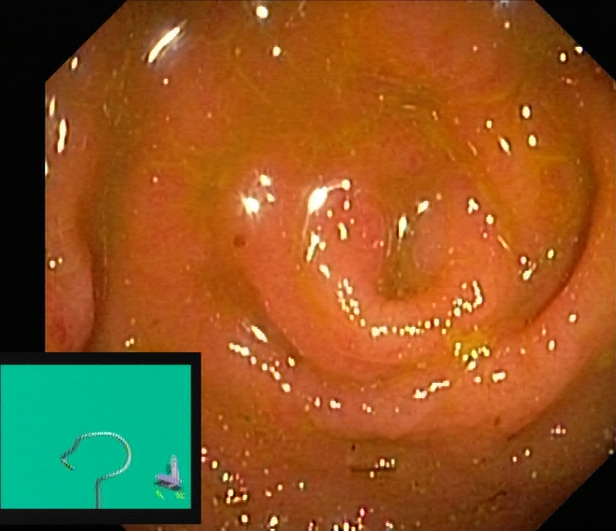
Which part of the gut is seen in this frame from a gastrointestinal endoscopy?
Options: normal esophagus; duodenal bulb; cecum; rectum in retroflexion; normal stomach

cecum